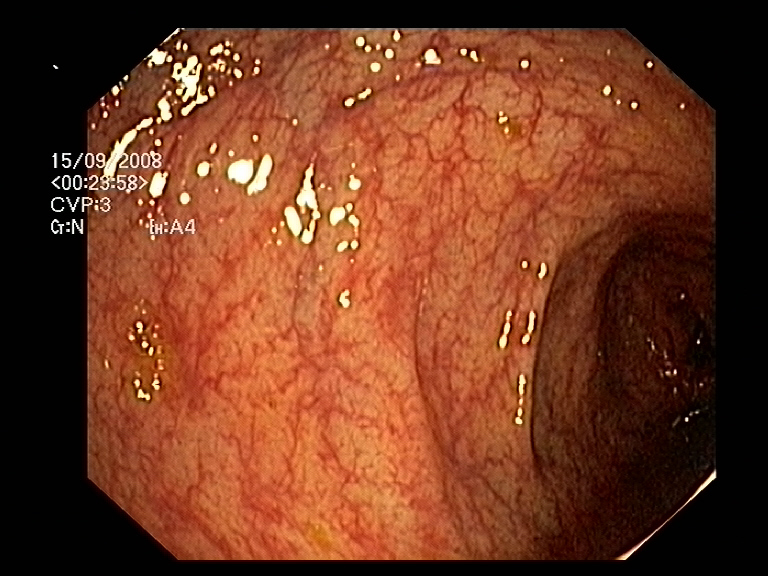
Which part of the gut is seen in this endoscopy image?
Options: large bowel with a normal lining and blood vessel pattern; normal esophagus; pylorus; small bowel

large bowel with a normal lining and blood vessel pattern